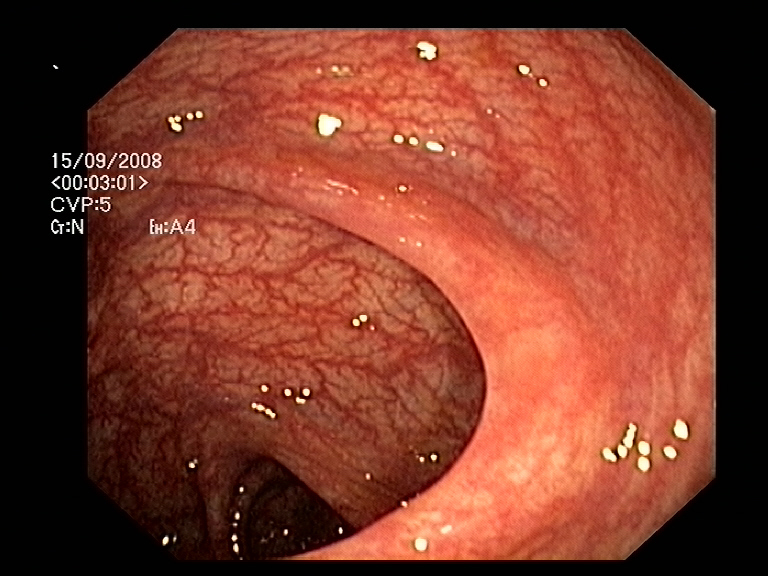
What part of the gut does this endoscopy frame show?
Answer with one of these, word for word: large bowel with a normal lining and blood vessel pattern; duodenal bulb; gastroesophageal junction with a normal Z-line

large bowel with a normal lining and blood vessel pattern